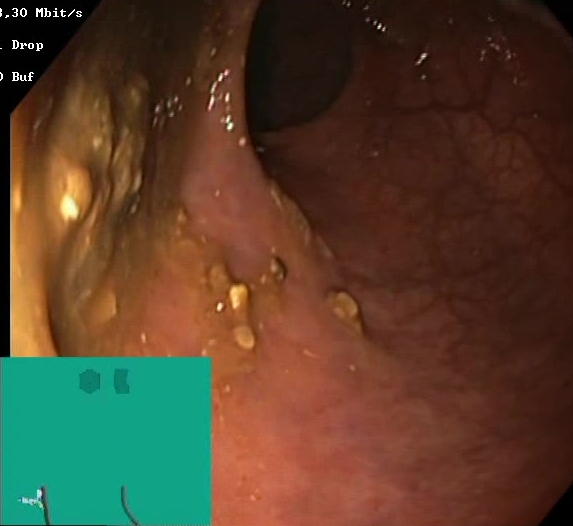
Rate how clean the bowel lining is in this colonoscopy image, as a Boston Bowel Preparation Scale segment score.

Boston Bowel Preparation Scale score 0–1 (inadequate preparation)